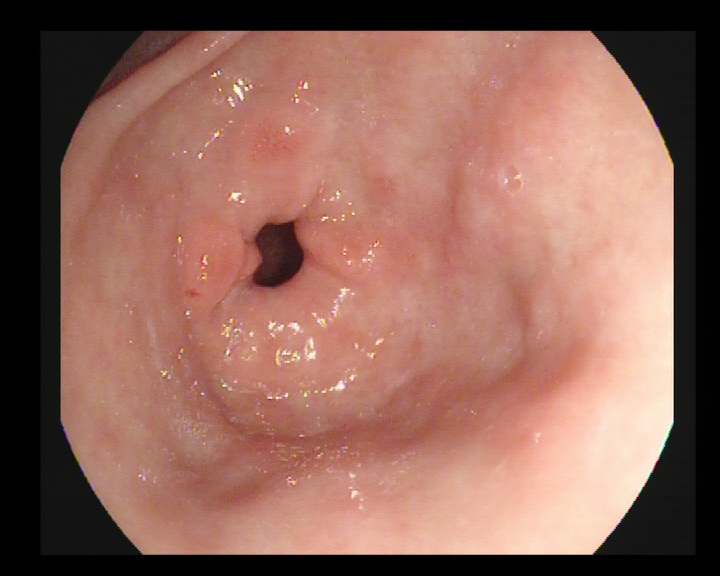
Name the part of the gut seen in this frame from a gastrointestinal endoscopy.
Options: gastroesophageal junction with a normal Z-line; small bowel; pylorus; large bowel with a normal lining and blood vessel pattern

pylorus